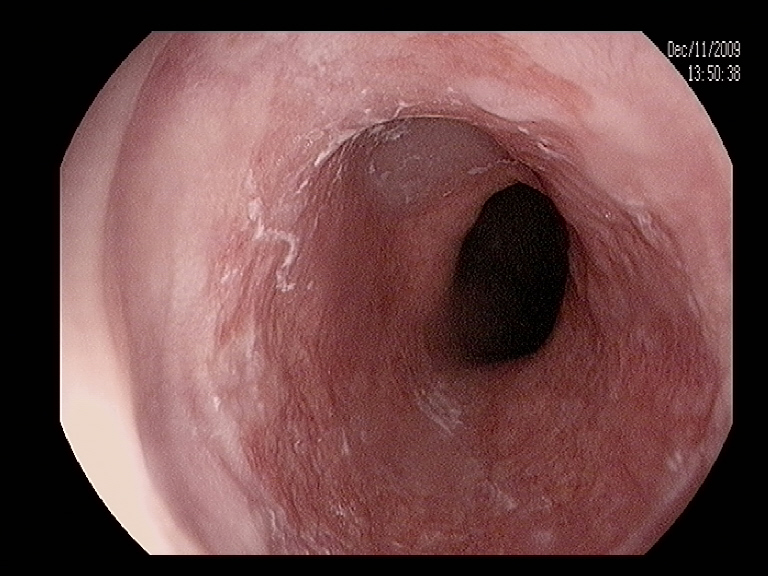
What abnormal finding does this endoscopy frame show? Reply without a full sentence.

Barrett's esophagus